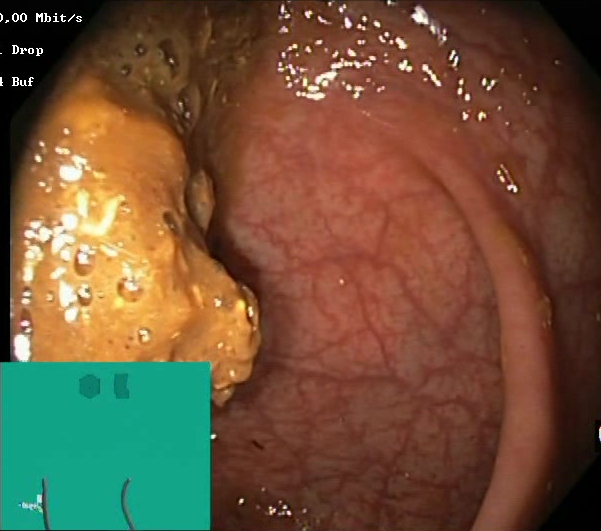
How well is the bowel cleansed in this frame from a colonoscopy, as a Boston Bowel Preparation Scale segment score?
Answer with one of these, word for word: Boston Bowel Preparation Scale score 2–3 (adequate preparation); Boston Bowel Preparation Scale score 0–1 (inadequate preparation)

Boston Bowel Preparation Scale score 0–1 (inadequate preparation)